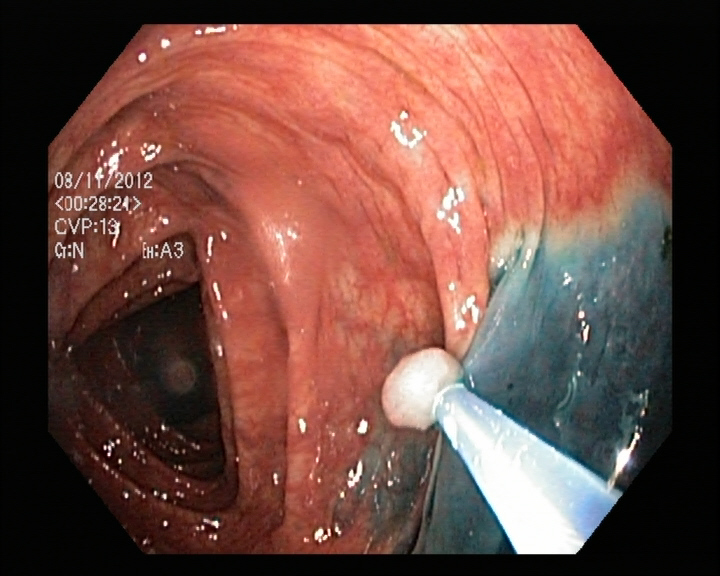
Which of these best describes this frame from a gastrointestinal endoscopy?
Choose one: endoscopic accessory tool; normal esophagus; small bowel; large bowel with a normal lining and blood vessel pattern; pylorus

endoscopic accessory tool